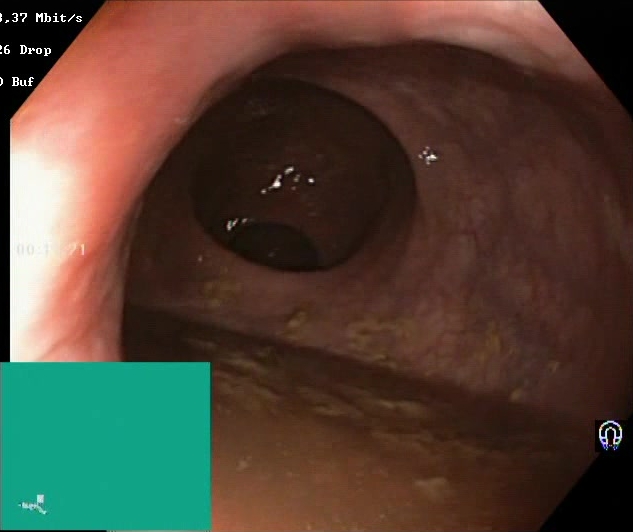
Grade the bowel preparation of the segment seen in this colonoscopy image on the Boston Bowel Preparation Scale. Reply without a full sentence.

Boston Bowel Preparation Scale score 0–1 (inadequate preparation)